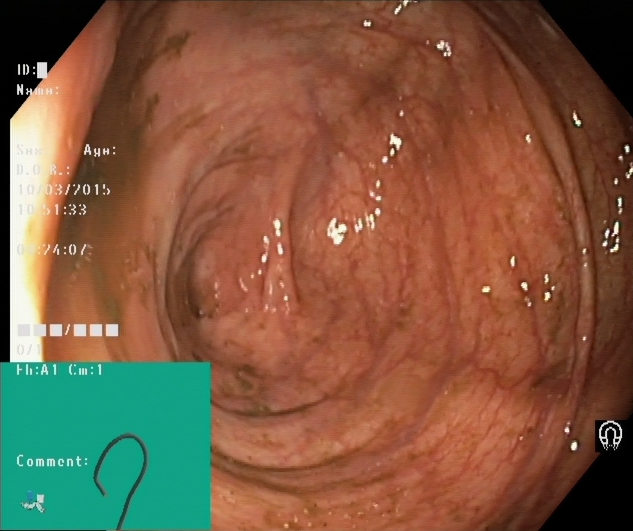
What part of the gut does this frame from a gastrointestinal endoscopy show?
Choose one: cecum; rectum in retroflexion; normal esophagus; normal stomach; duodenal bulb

cecum